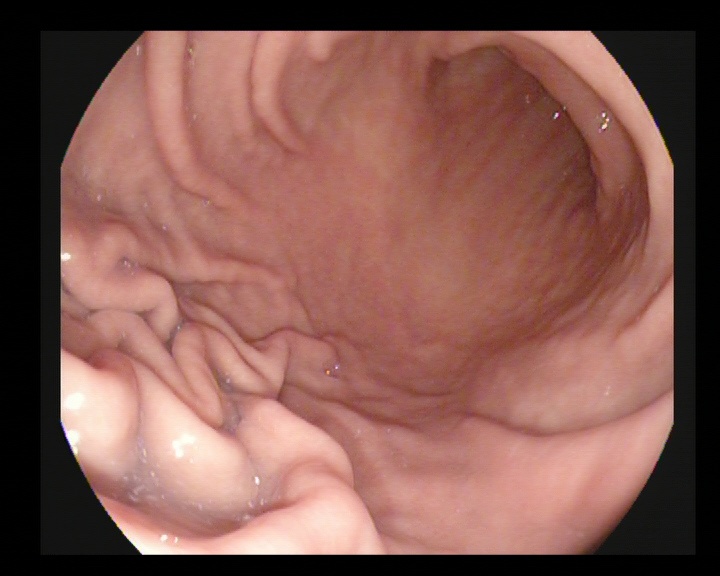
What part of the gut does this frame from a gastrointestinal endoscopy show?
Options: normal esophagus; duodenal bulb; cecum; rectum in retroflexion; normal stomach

normal stomach